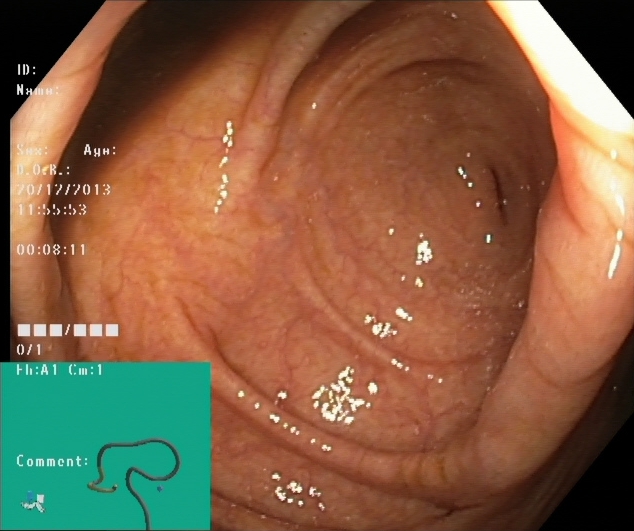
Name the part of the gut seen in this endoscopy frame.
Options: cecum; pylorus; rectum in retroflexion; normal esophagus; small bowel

cecum